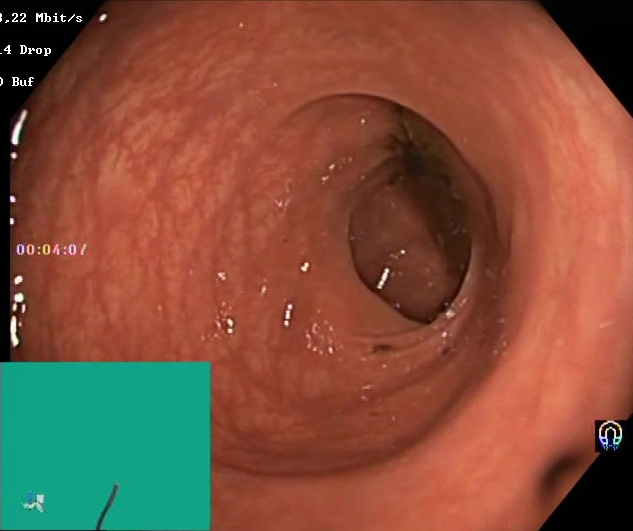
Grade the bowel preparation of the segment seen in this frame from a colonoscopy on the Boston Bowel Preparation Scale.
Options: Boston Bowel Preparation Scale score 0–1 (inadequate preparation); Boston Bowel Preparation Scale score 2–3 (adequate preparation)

Boston Bowel Preparation Scale score 0–1 (inadequate preparation)